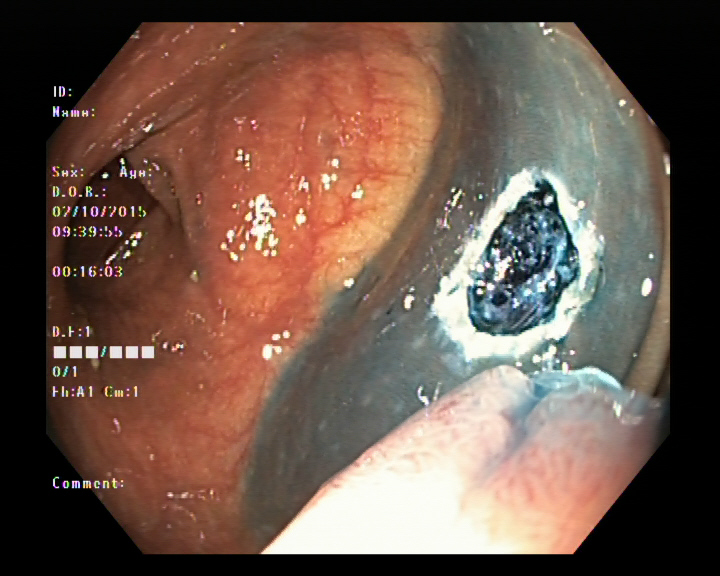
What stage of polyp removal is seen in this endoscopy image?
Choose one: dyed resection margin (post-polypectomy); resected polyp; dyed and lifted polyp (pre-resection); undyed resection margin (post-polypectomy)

dyed resection margin (post-polypectomy)